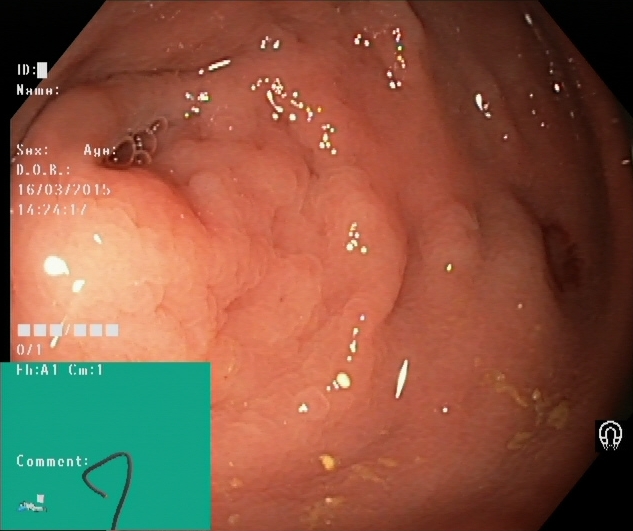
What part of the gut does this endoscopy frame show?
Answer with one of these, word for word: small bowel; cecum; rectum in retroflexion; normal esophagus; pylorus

cecum